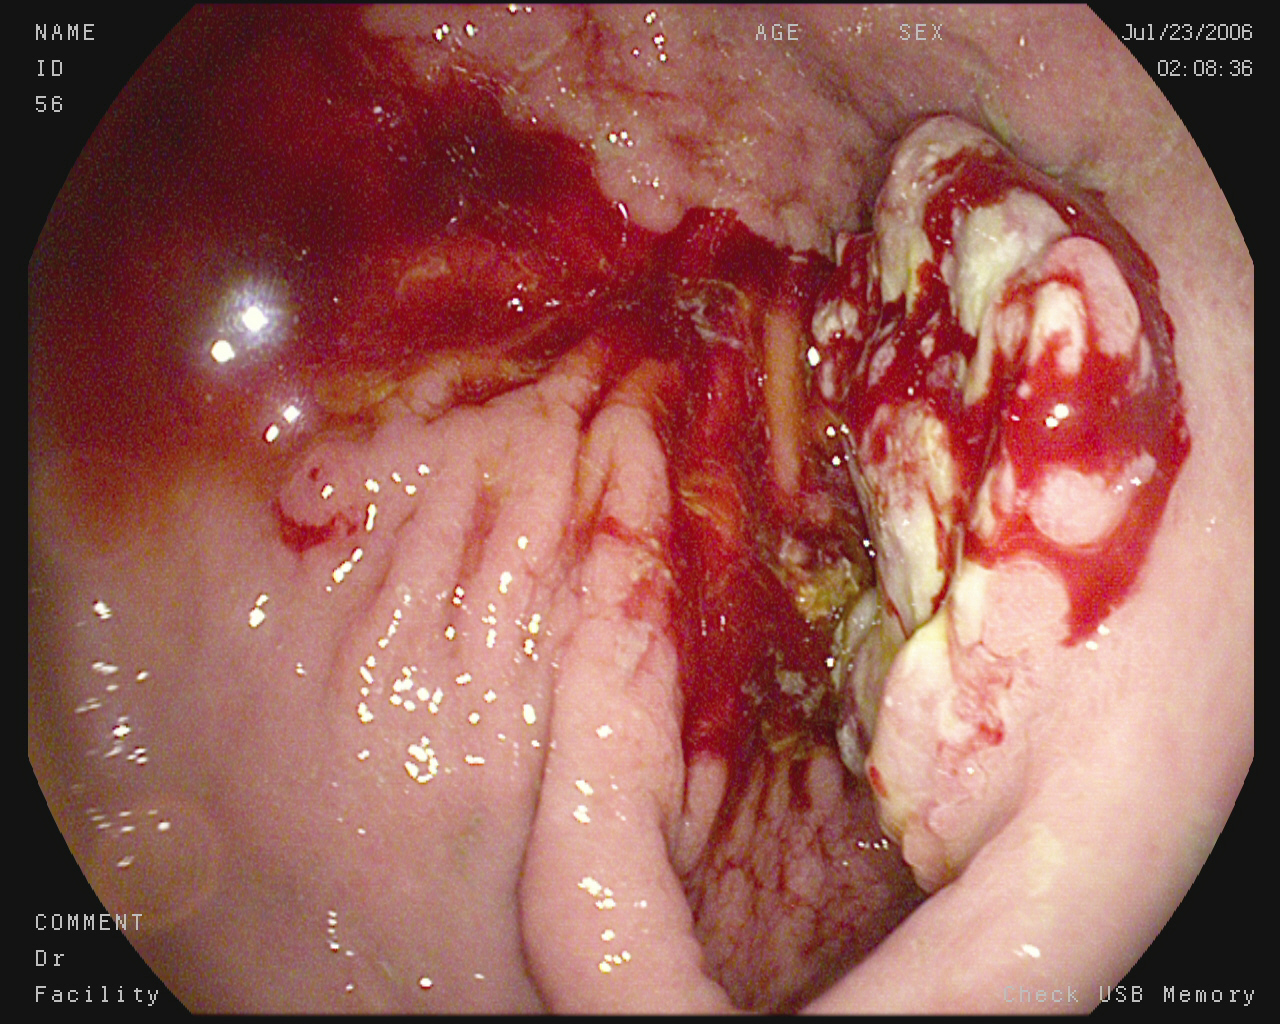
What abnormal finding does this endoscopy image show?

blood in the lumen